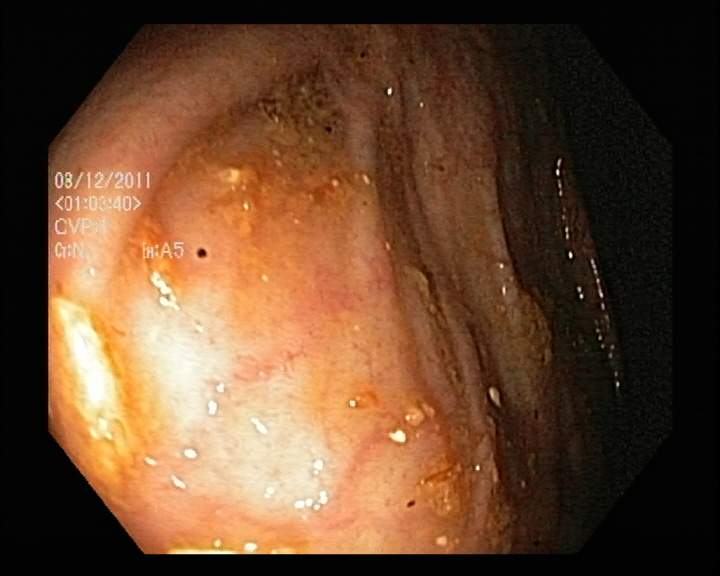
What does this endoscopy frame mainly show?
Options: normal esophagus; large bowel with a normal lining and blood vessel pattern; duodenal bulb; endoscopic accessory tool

large bowel with a normal lining and blood vessel pattern